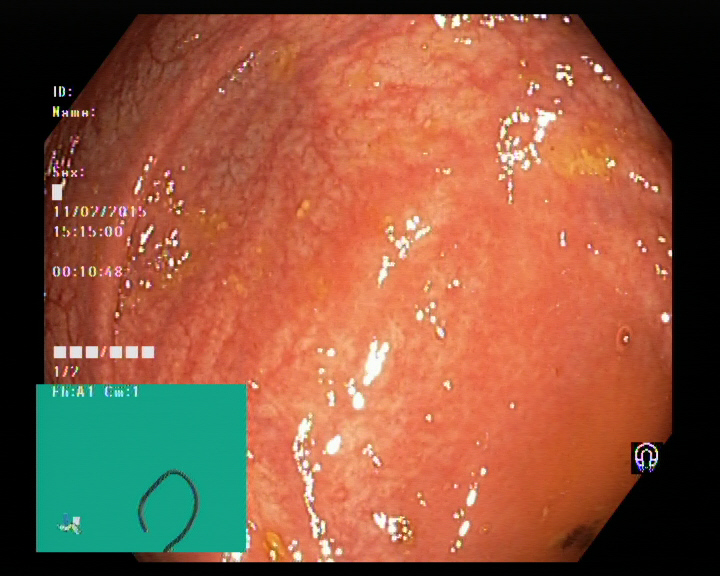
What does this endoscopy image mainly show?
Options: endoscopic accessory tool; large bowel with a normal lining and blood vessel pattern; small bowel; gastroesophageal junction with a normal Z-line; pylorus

large bowel with a normal lining and blood vessel pattern